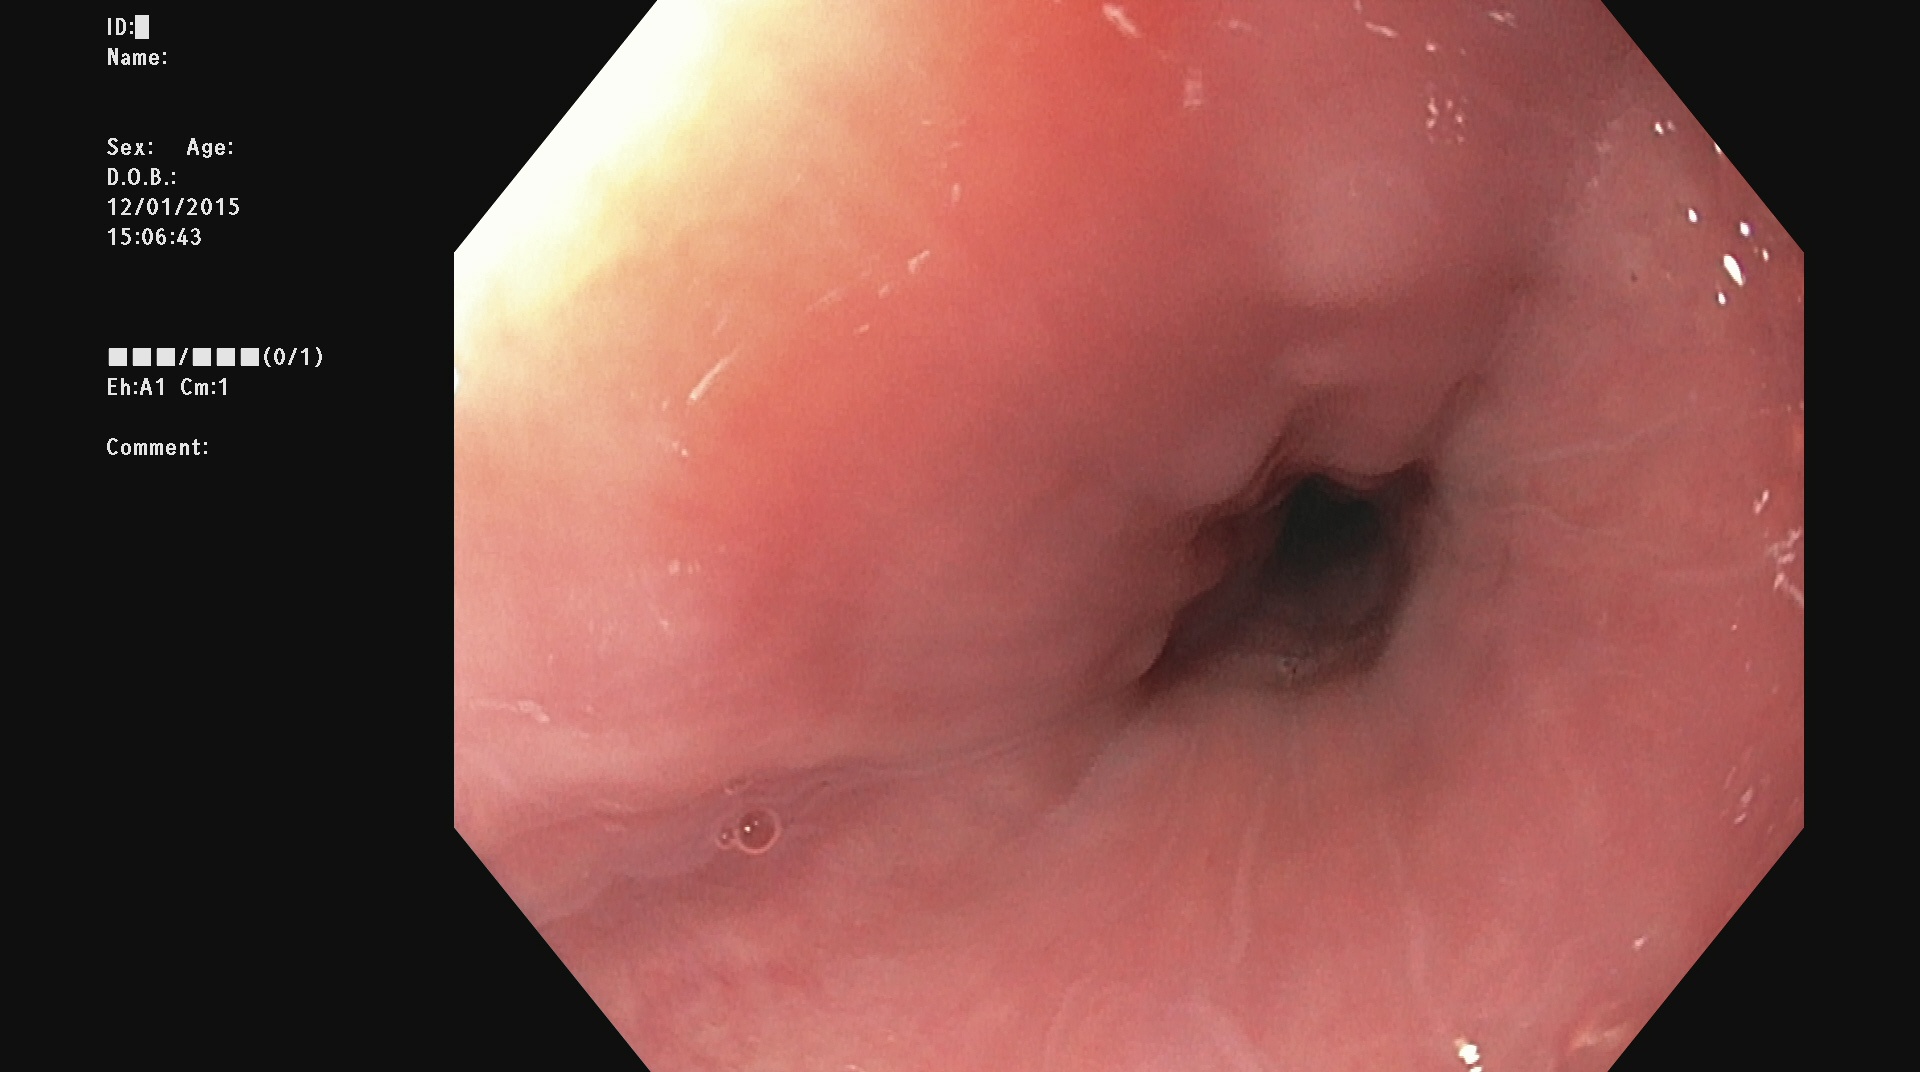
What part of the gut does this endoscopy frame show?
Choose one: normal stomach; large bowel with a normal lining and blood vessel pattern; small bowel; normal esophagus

normal esophagus